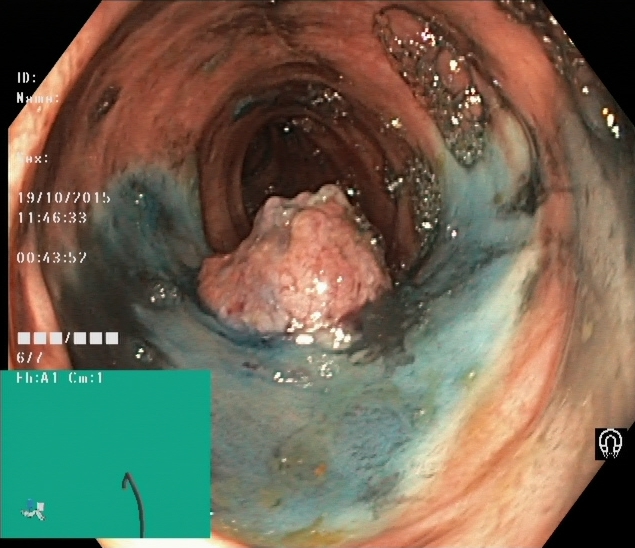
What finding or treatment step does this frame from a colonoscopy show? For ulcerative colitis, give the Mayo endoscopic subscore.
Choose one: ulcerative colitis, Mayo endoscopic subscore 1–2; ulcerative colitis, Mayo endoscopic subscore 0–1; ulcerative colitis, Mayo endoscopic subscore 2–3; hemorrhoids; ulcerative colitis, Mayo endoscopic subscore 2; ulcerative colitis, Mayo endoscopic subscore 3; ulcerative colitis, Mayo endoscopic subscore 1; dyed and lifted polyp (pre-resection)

dyed and lifted polyp (pre-resection)